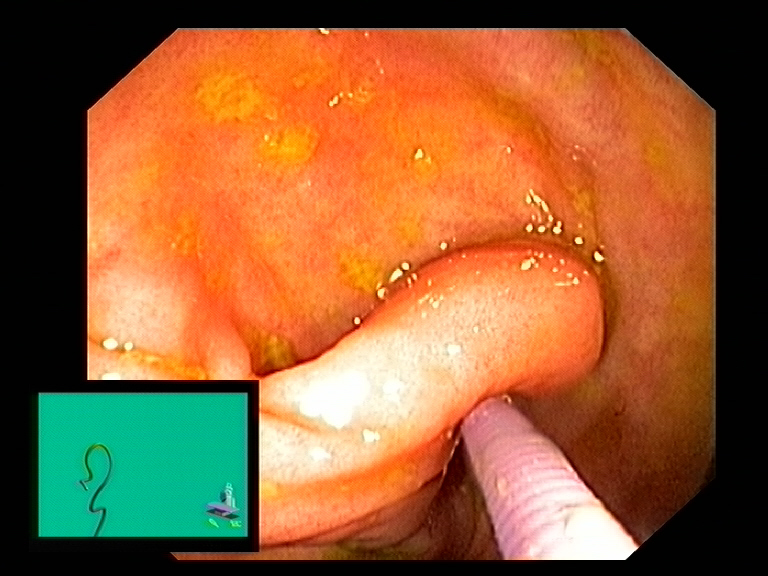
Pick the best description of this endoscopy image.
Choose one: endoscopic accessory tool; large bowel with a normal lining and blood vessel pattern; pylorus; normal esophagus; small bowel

endoscopic accessory tool